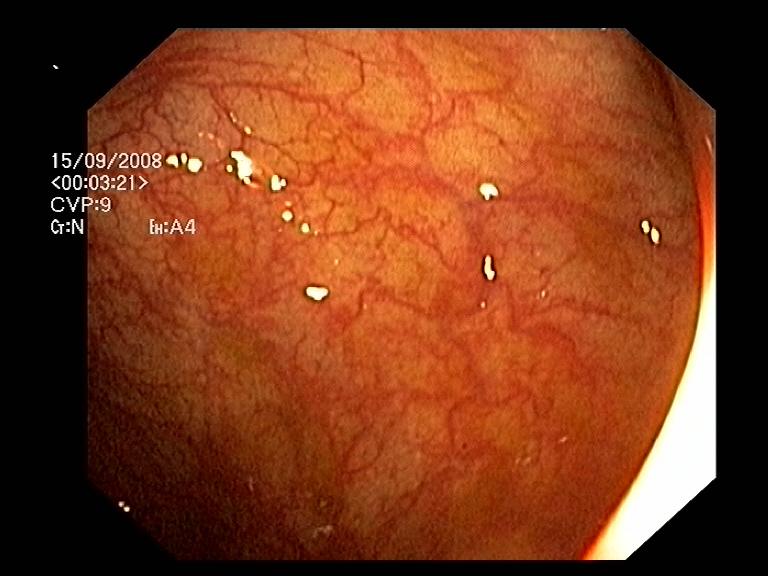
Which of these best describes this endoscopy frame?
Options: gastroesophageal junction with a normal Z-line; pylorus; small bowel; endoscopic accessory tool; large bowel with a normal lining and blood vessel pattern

large bowel with a normal lining and blood vessel pattern